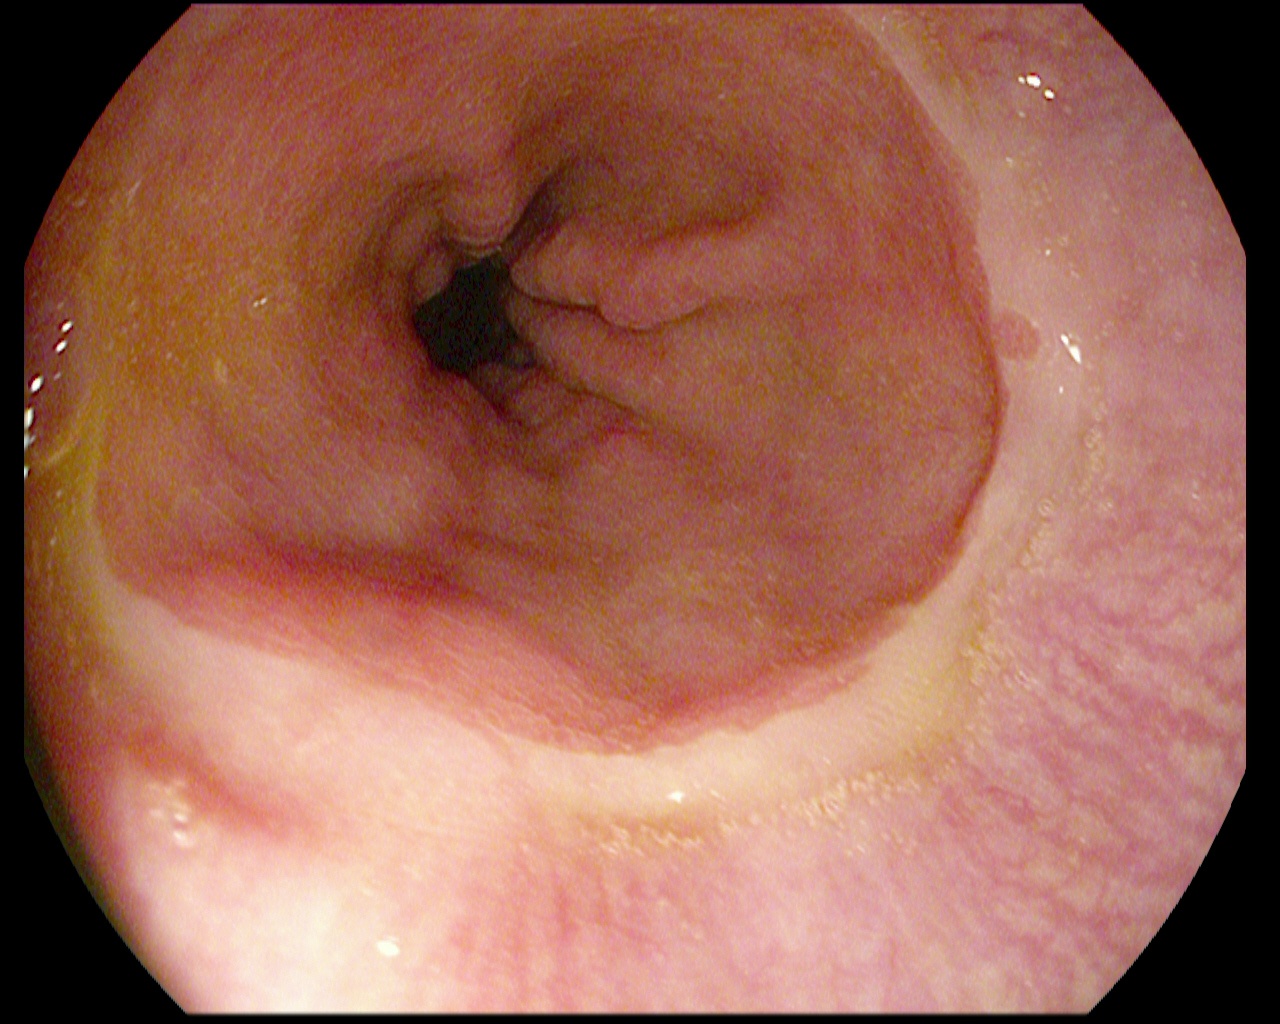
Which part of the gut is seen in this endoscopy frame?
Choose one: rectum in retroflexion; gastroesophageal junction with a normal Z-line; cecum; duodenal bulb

gastroesophageal junction with a normal Z-line